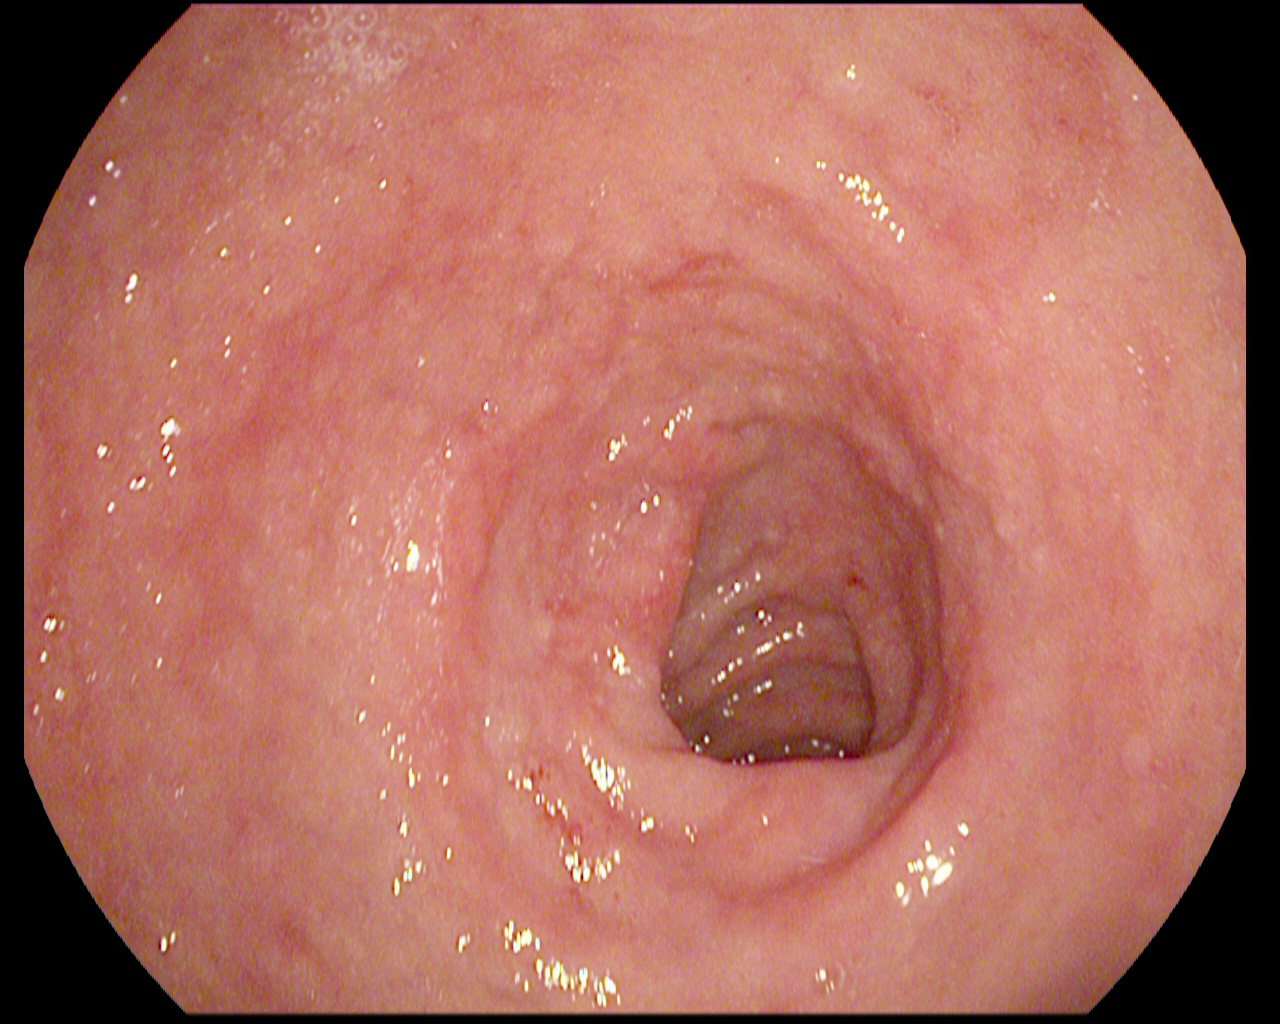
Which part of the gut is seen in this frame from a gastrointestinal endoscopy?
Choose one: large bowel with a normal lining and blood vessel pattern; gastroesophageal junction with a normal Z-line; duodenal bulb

duodenal bulb